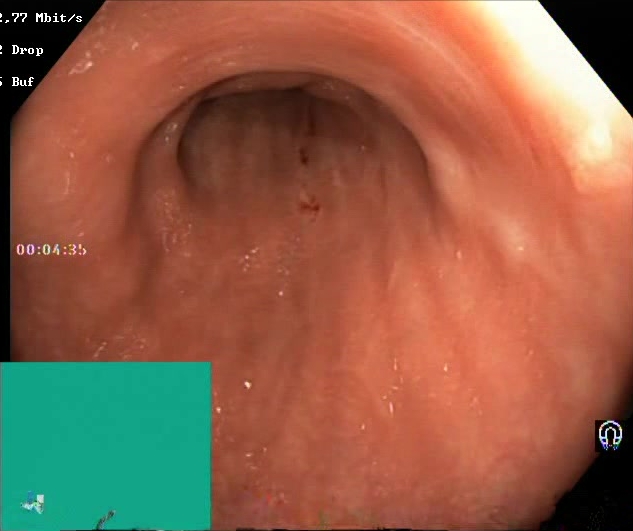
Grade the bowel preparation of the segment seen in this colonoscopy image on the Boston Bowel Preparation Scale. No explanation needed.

Boston Bowel Preparation Scale score 2–3 (adequate preparation)